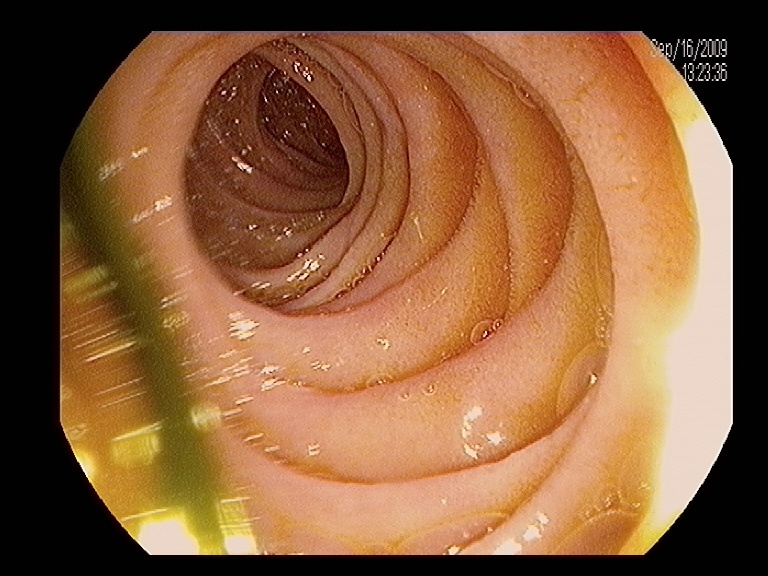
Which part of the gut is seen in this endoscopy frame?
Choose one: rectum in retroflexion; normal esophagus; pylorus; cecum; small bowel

small bowel